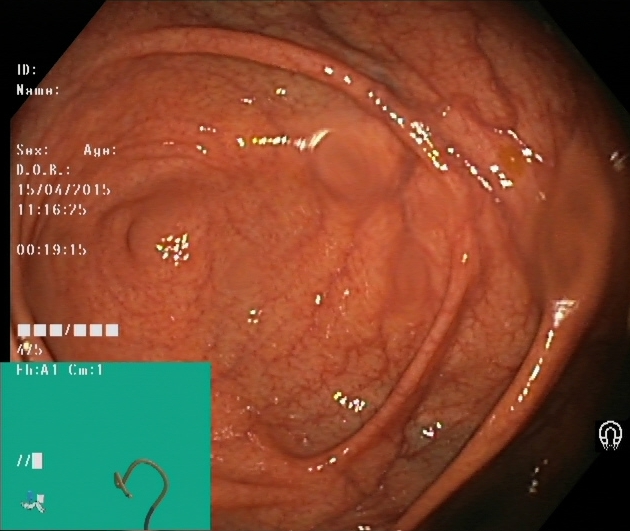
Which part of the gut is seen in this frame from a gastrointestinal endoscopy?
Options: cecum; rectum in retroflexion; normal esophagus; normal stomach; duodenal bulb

cecum